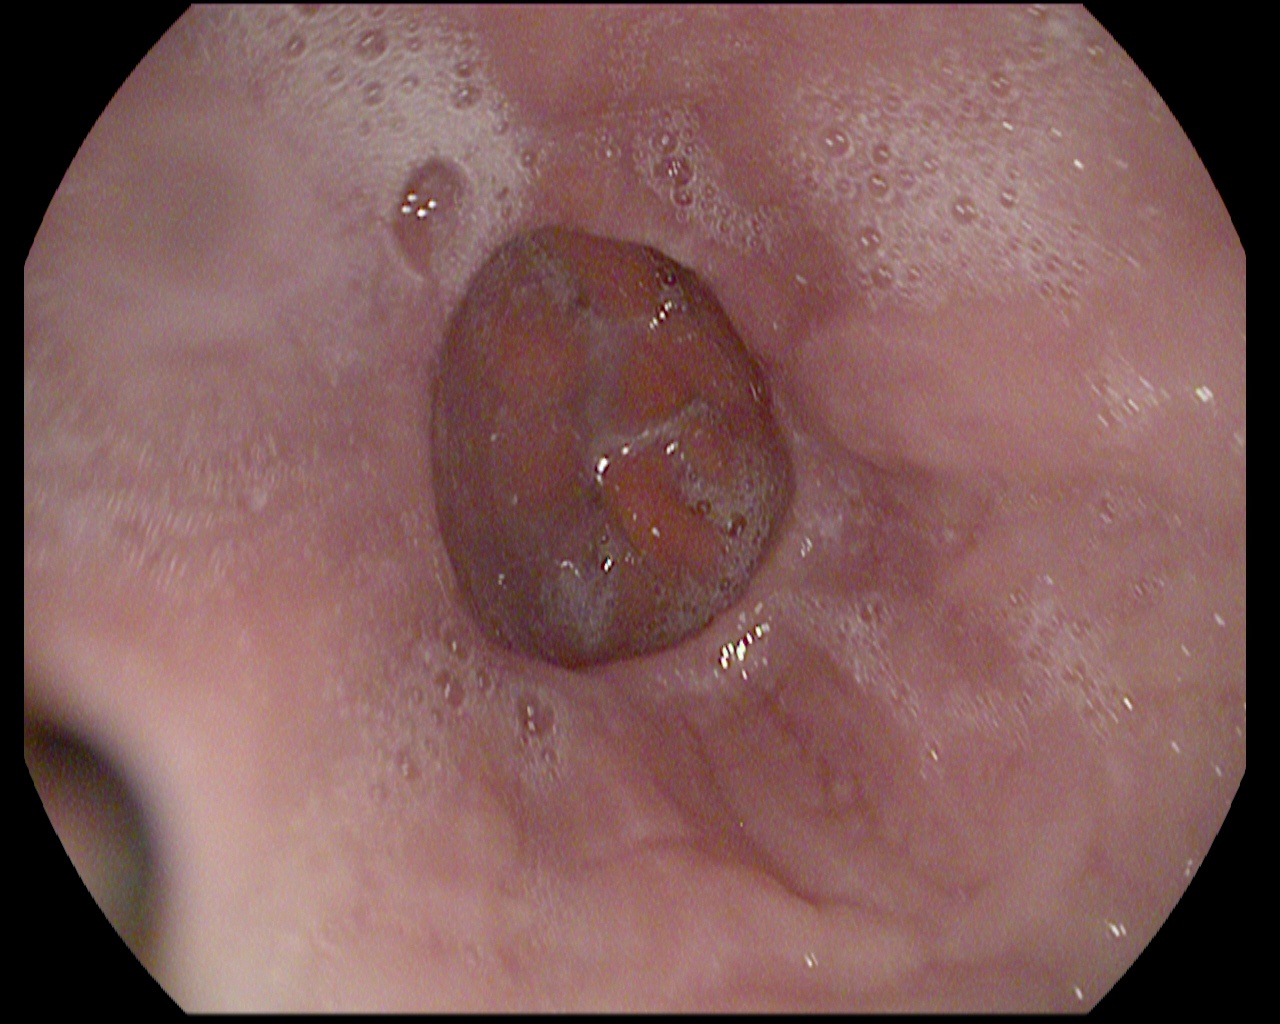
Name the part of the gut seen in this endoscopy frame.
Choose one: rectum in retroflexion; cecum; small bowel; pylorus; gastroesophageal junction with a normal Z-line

gastroesophageal junction with a normal Z-line